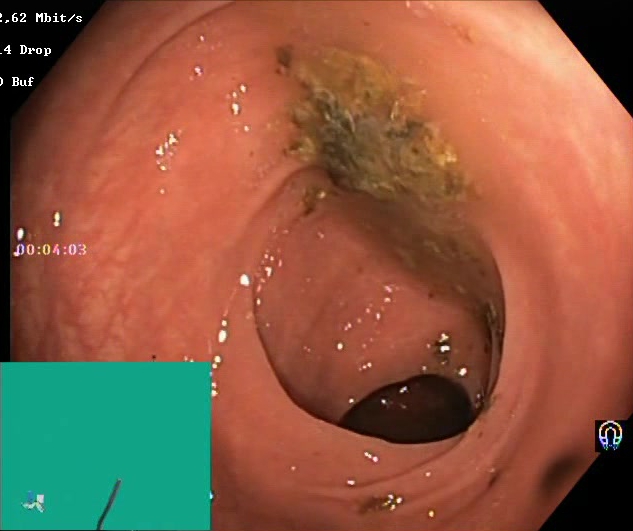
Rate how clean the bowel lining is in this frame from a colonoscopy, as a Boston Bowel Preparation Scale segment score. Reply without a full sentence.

Boston Bowel Preparation Scale score 0–1 (inadequate preparation)